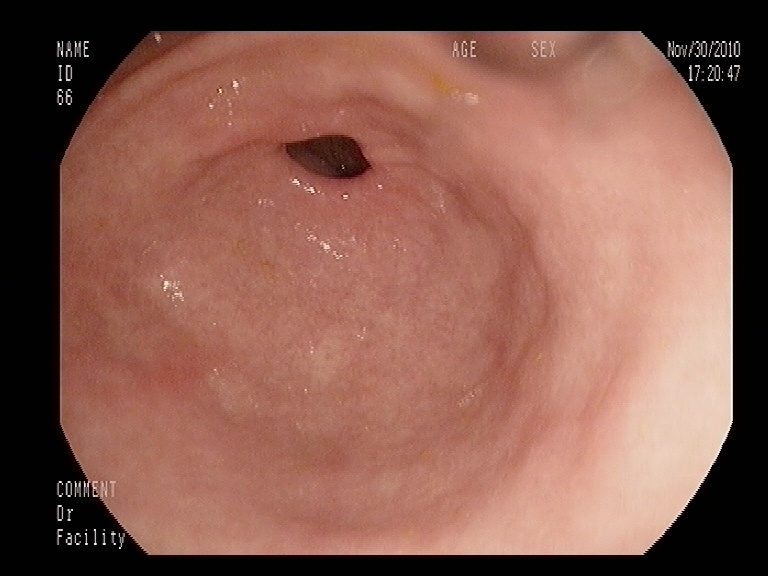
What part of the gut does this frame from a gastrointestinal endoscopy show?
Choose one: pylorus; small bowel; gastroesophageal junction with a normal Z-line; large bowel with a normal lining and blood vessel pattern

pylorus